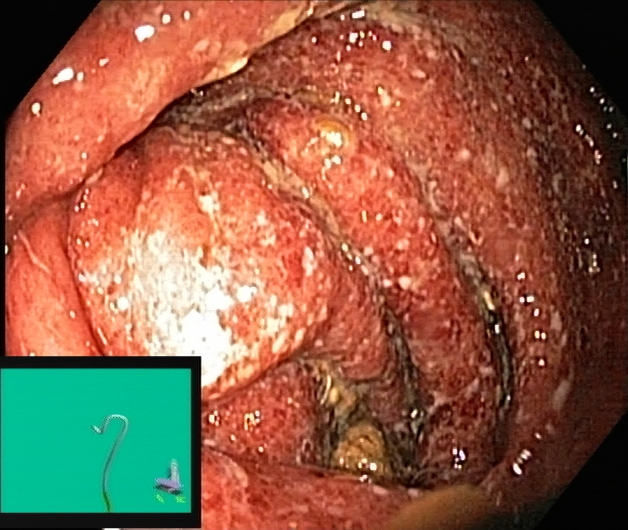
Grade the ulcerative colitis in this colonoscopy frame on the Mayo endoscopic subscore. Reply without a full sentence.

ulcerative colitis, Mayo endoscopic subscore 3